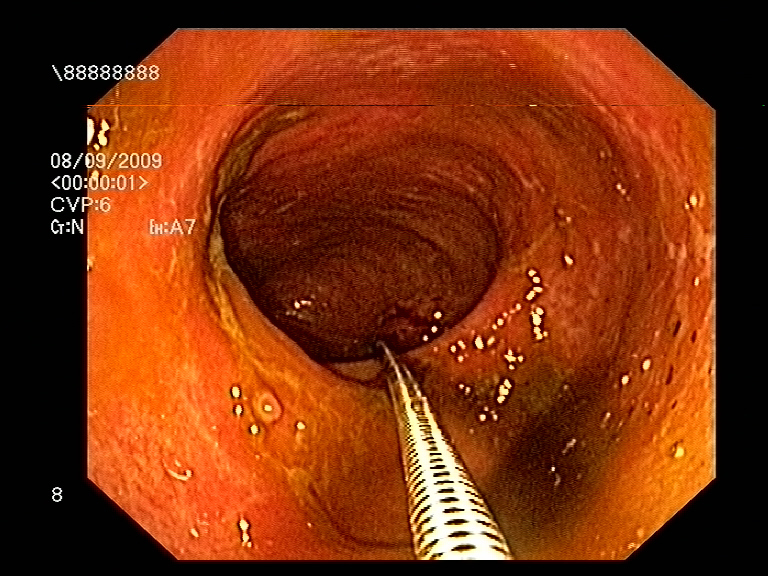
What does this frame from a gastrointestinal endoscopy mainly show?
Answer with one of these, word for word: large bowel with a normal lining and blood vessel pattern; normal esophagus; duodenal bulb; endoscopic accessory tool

endoscopic accessory tool